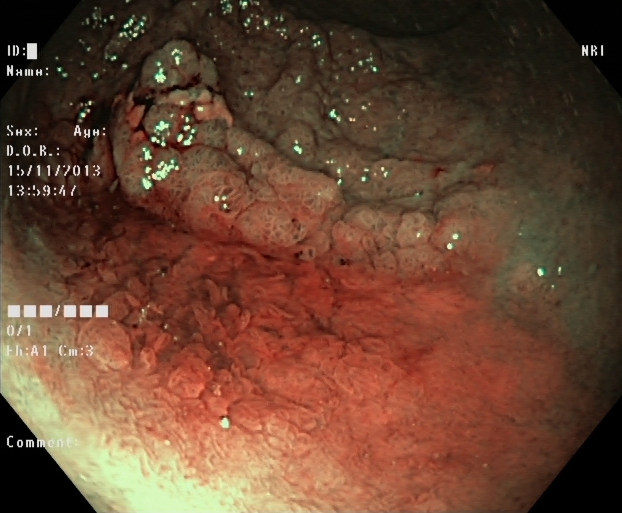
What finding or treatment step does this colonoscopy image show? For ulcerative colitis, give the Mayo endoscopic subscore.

dyed and lifted polyp (pre-resection)